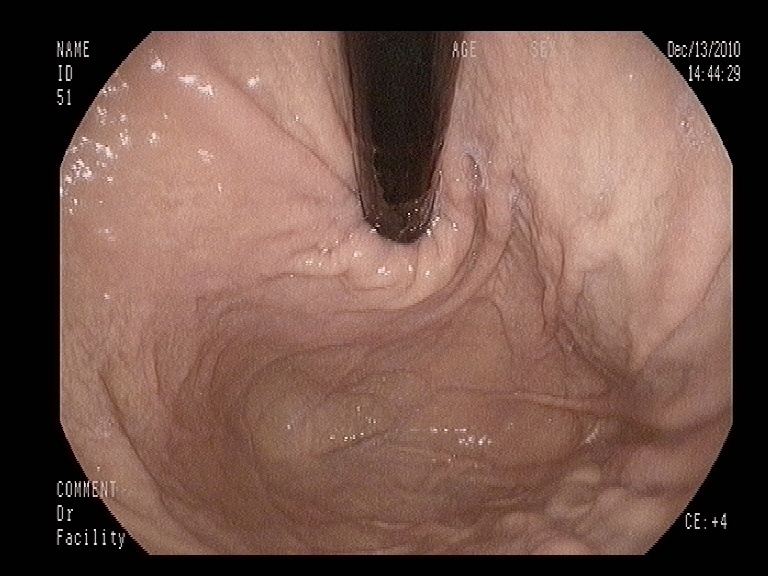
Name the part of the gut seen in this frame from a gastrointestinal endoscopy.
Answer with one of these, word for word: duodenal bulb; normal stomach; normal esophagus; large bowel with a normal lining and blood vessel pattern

normal stomach